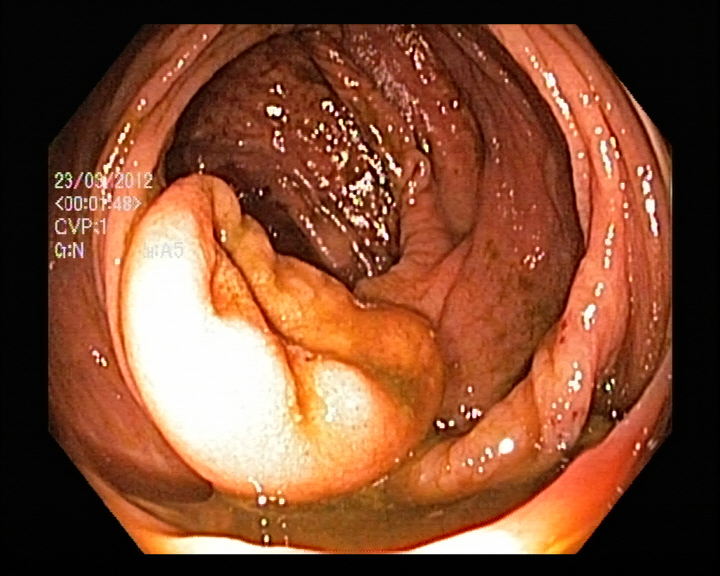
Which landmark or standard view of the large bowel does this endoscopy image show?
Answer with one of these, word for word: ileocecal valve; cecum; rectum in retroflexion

ileocecal valve